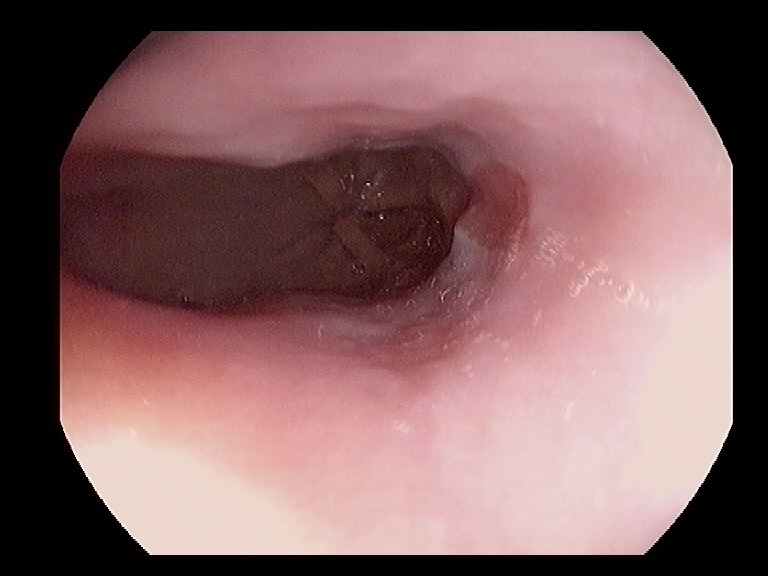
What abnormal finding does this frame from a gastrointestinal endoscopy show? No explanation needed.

Barrett's esophagus